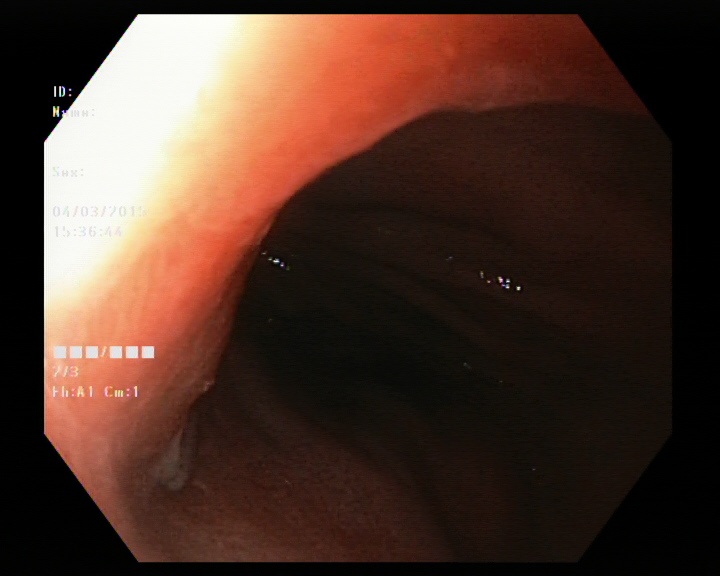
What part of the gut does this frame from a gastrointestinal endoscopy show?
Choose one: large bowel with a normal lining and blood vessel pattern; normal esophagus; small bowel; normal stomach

normal stomach